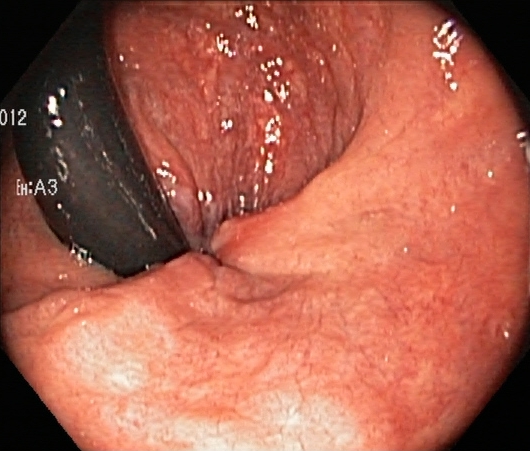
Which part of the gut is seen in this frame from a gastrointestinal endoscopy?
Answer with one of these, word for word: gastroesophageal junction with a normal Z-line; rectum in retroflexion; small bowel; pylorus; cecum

rectum in retroflexion